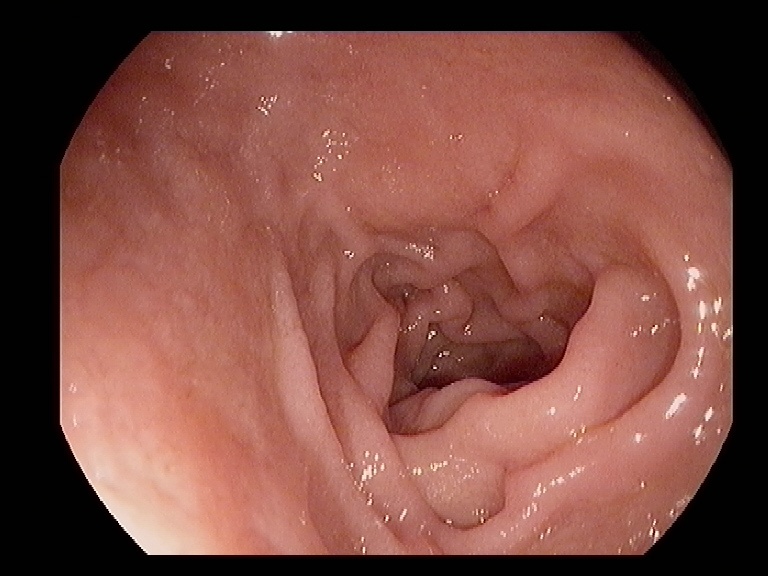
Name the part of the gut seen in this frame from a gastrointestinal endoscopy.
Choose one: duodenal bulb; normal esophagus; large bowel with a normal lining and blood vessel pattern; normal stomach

duodenal bulb